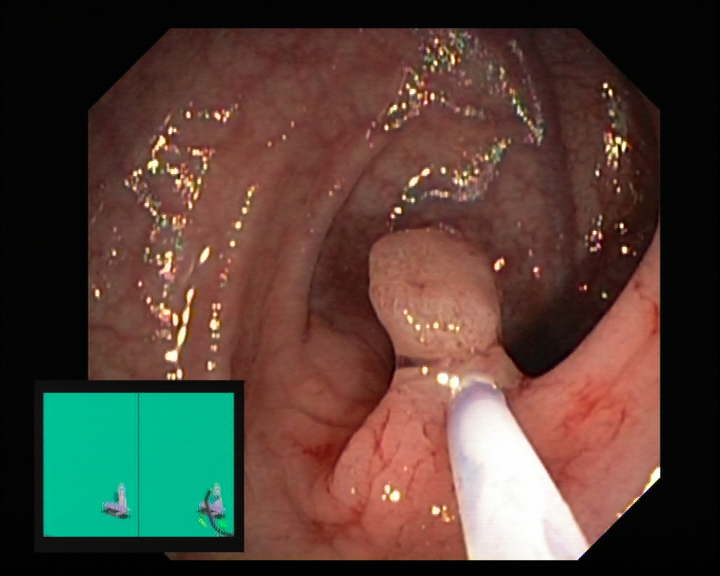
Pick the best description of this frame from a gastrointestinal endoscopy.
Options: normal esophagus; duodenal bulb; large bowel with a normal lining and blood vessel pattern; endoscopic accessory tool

endoscopic accessory tool